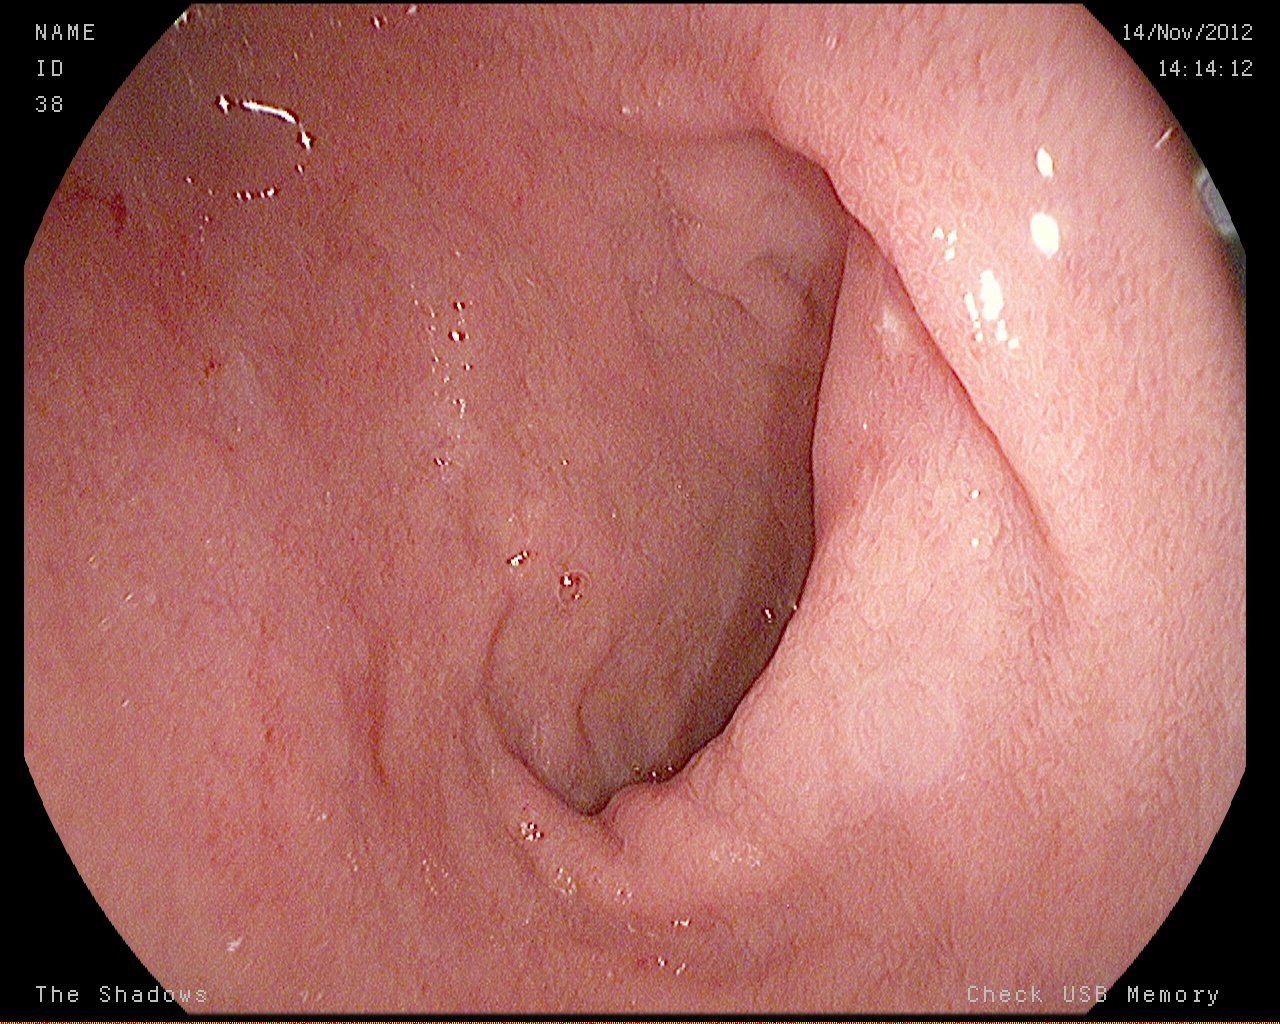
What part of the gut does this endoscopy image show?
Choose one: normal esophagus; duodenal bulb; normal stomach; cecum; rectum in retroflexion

duodenal bulb